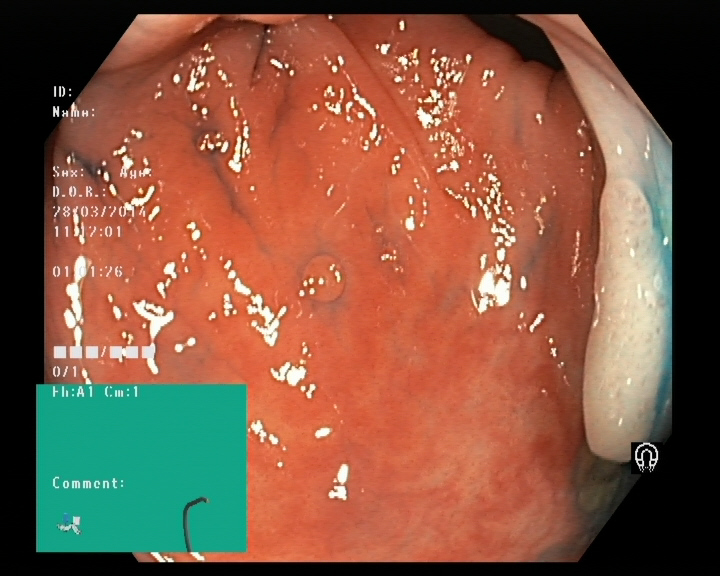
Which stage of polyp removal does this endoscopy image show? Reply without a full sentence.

dyed and lifted polyp (pre-resection)